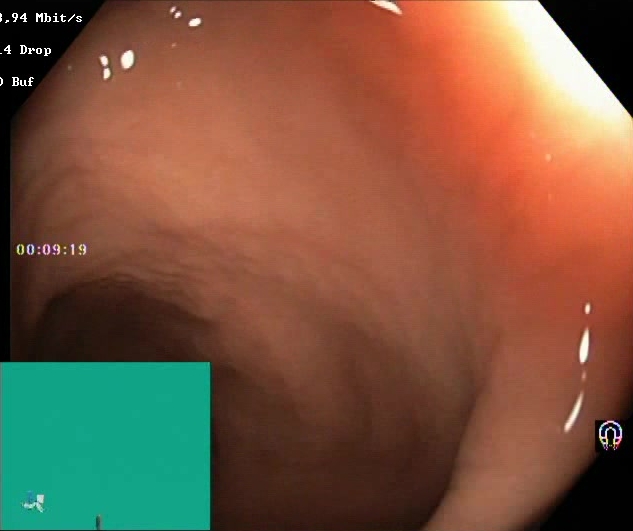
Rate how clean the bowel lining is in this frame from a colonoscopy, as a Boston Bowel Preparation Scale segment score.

Boston Bowel Preparation Scale score 2–3 (adequate preparation)